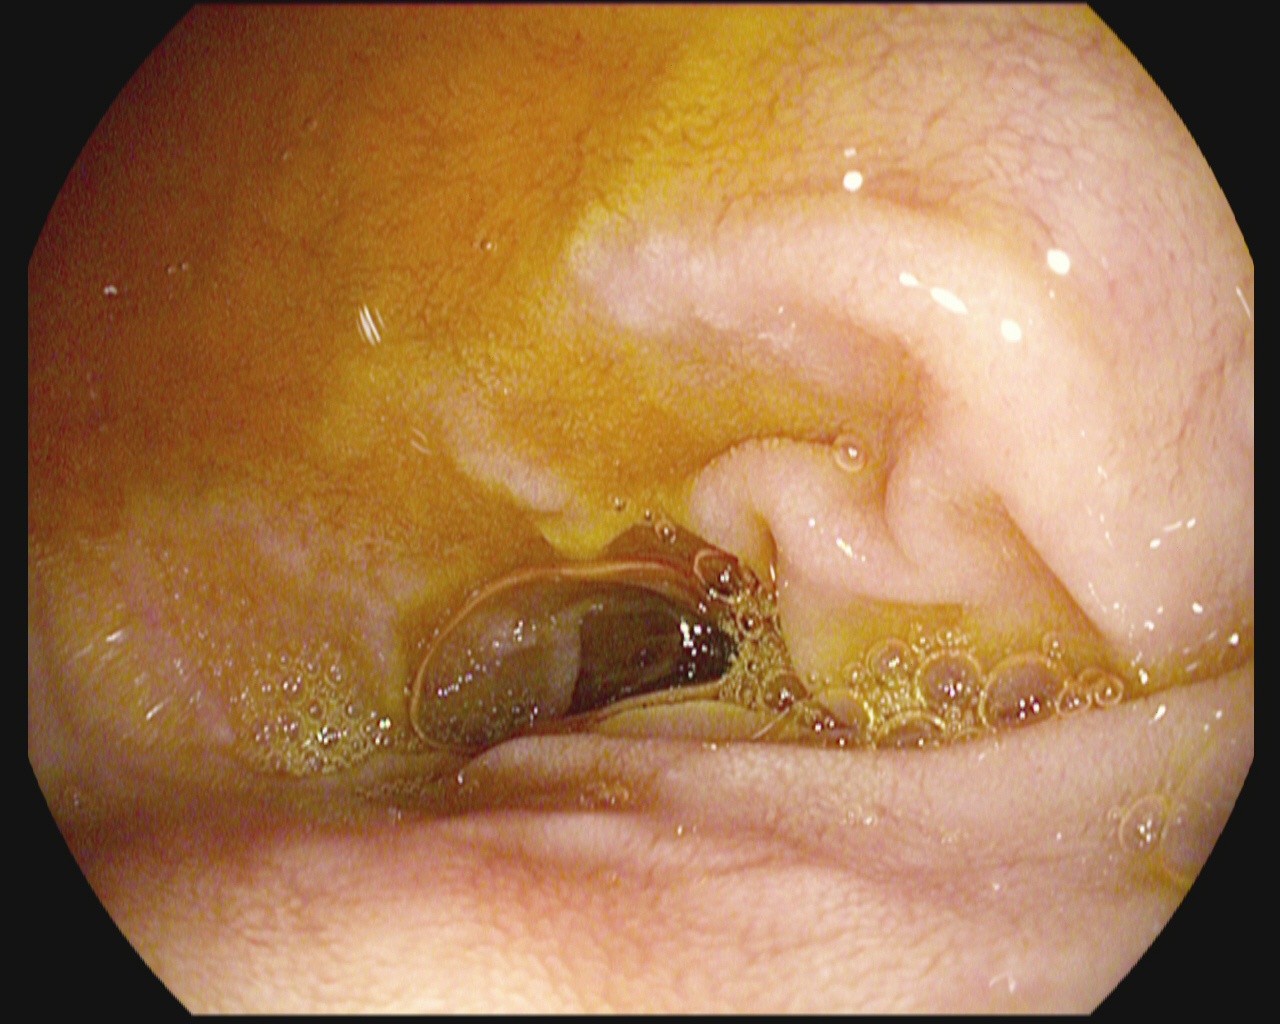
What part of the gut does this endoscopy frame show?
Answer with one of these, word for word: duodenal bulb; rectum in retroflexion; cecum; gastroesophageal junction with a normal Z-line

duodenal bulb